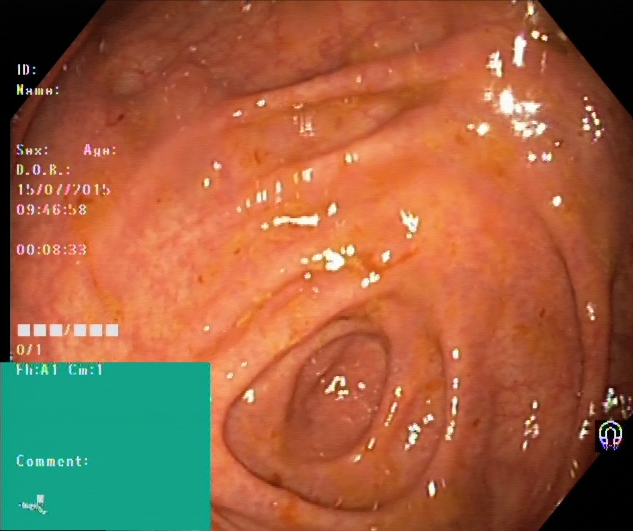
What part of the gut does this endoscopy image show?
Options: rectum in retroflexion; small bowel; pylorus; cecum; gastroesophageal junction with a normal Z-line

cecum